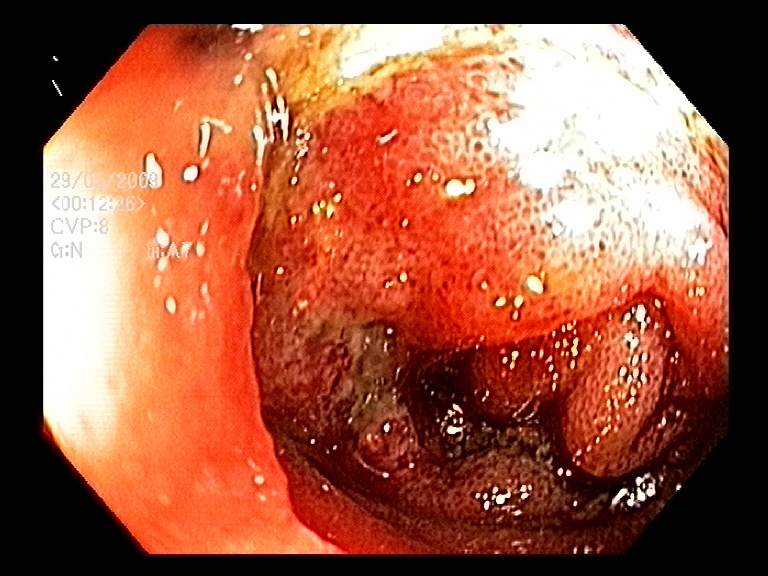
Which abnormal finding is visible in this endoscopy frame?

colorectal cancer